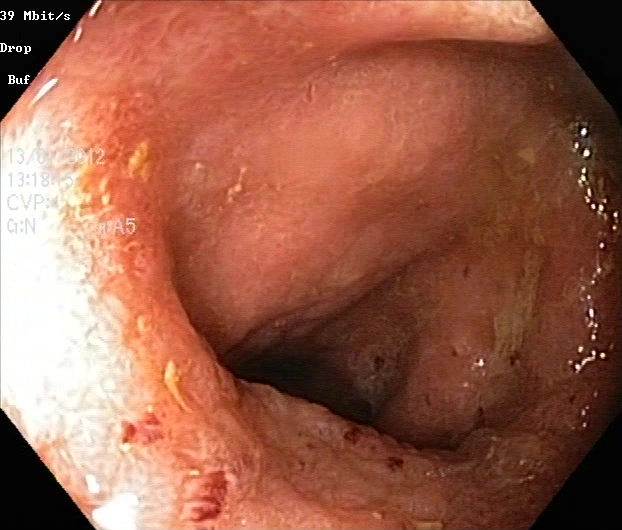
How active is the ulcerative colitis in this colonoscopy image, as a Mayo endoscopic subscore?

ulcerative colitis, Mayo endoscopic subscore 2